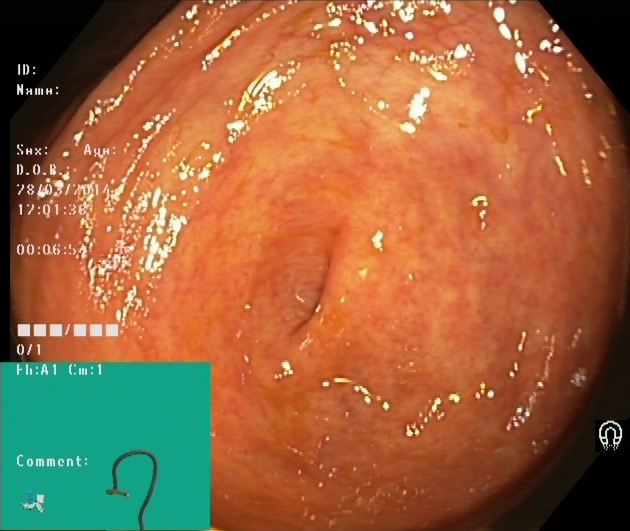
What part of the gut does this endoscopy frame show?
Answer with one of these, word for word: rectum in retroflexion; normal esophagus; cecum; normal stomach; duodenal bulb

cecum